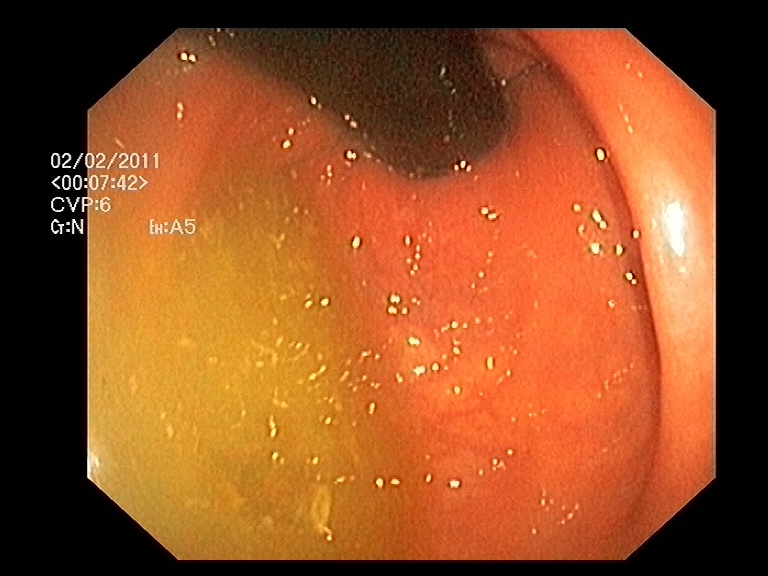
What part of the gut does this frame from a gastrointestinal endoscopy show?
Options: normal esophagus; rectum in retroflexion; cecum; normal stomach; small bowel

normal stomach